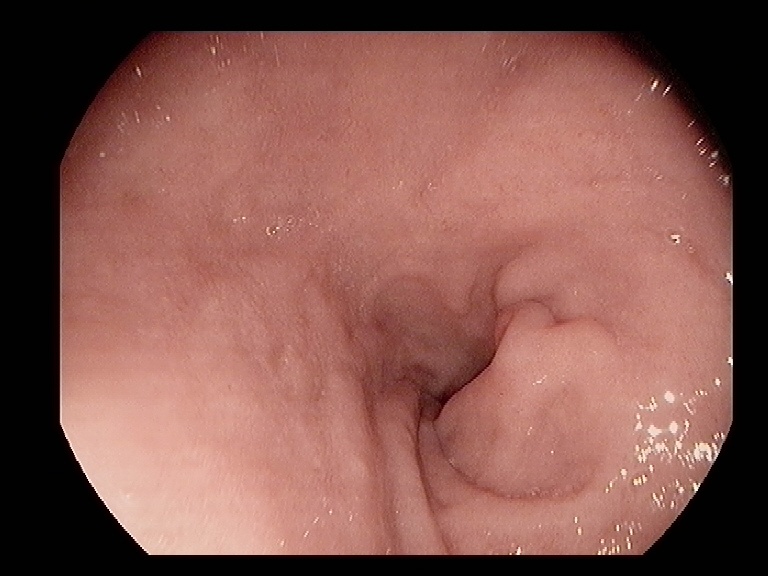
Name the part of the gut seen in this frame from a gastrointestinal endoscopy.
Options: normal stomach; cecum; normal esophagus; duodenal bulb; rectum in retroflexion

normal stomach